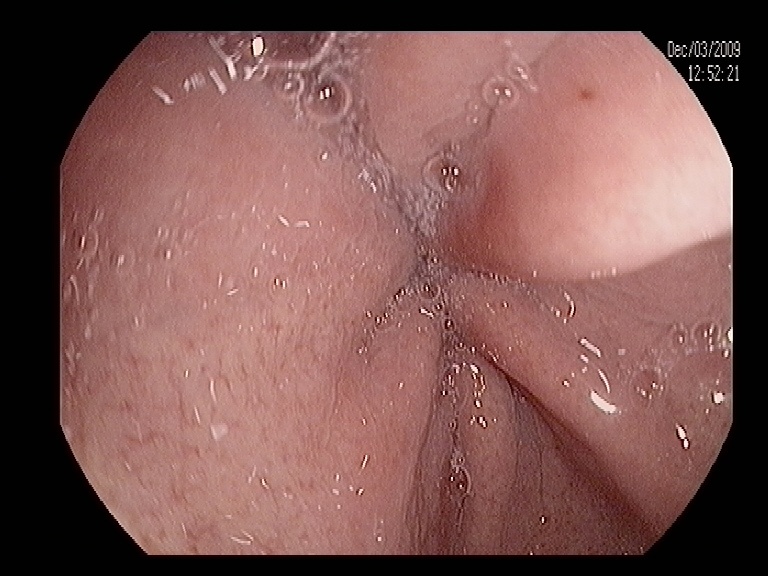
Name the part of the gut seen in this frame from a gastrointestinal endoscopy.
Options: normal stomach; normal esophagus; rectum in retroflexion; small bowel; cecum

normal stomach